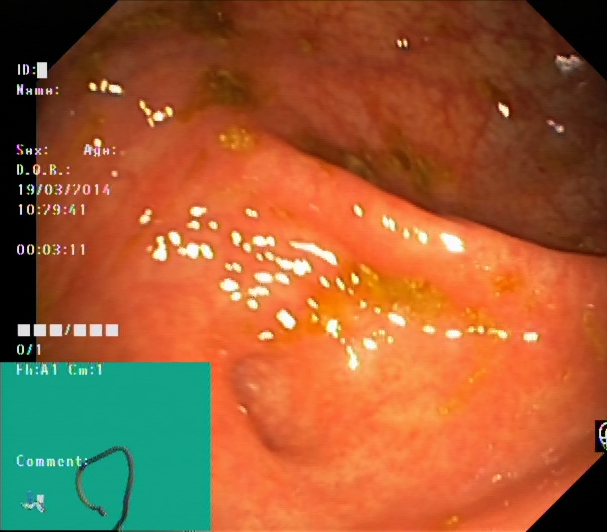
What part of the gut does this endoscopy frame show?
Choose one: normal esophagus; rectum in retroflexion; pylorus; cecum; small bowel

cecum